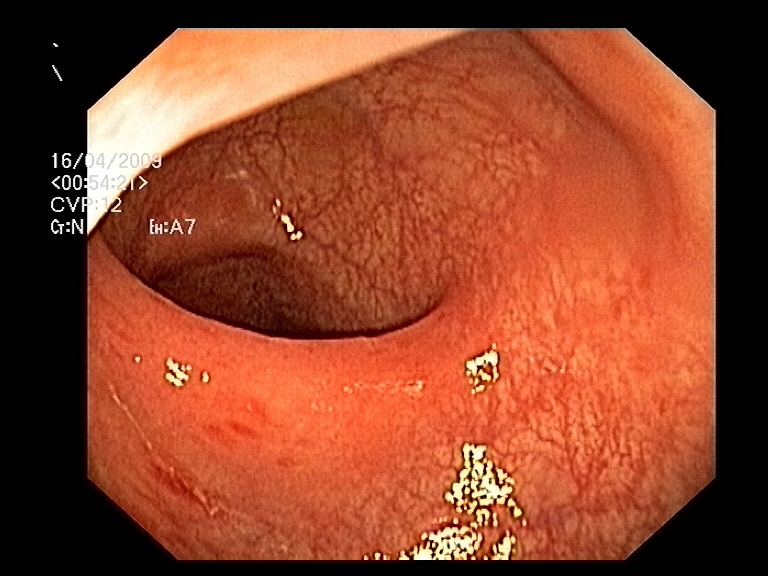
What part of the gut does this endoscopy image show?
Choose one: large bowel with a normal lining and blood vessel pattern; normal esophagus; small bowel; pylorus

large bowel with a normal lining and blood vessel pattern